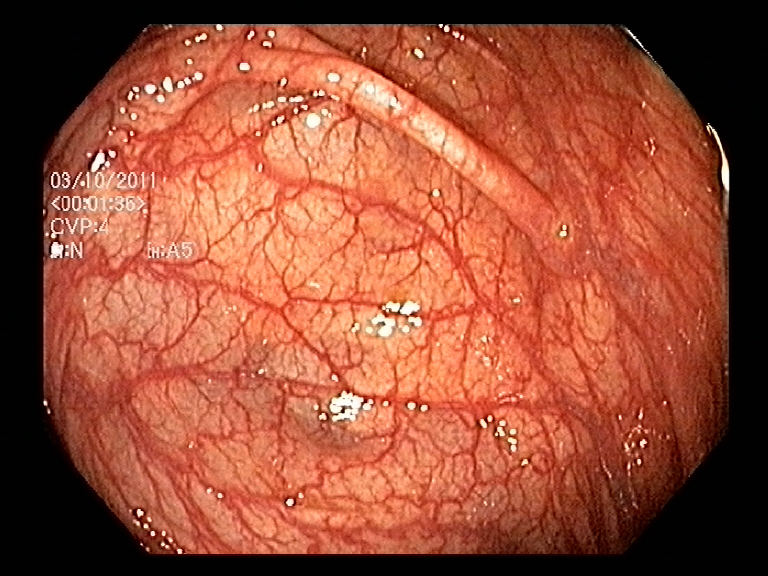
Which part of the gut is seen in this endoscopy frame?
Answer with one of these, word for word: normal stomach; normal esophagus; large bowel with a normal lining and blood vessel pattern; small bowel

large bowel with a normal lining and blood vessel pattern